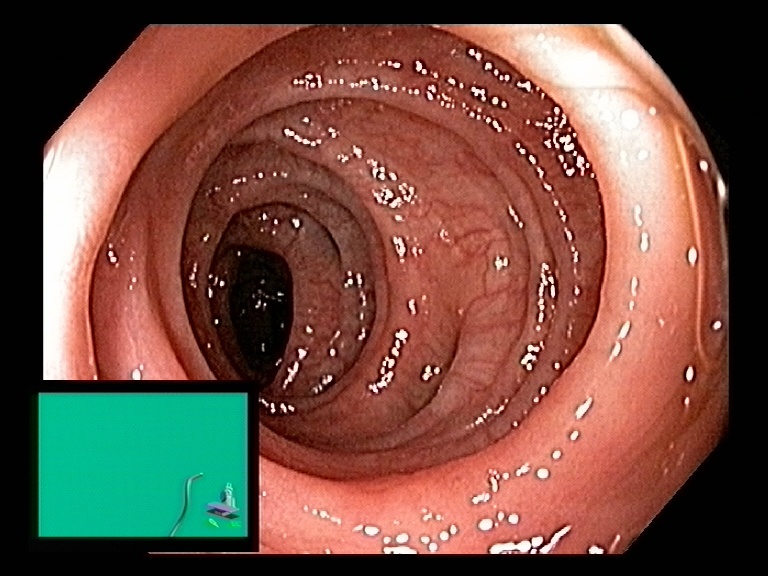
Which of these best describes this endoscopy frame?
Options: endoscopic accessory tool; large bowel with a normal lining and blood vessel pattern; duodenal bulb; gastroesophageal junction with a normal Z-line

large bowel with a normal lining and blood vessel pattern